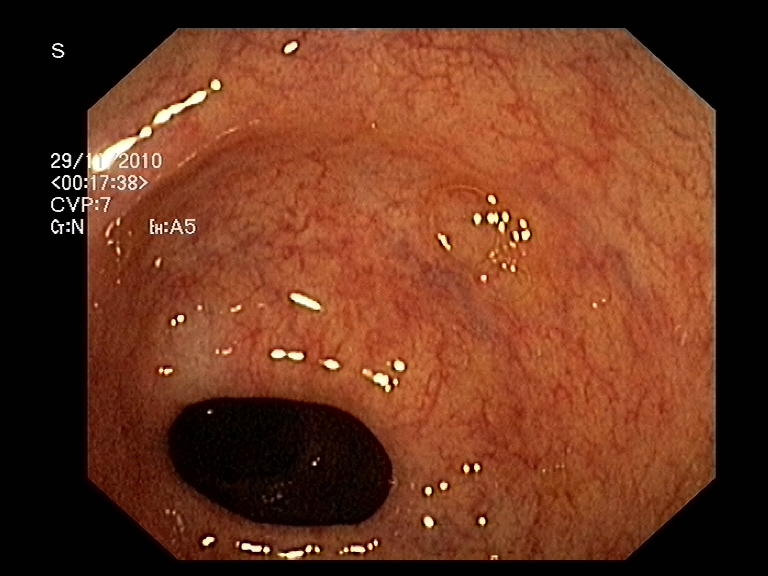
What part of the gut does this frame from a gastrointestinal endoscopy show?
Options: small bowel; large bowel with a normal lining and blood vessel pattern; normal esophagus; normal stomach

large bowel with a normal lining and blood vessel pattern